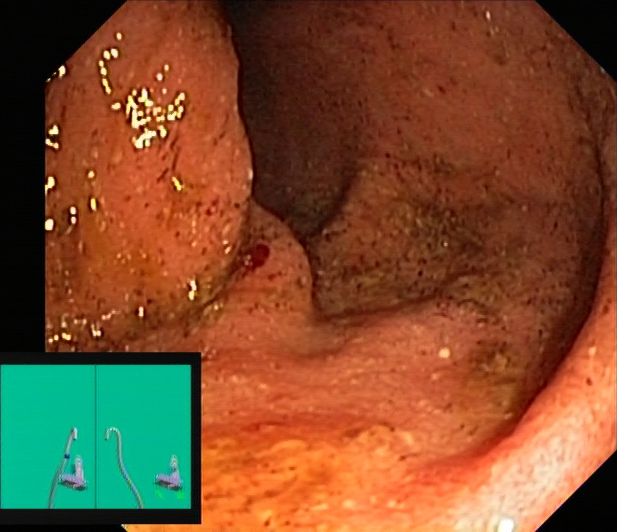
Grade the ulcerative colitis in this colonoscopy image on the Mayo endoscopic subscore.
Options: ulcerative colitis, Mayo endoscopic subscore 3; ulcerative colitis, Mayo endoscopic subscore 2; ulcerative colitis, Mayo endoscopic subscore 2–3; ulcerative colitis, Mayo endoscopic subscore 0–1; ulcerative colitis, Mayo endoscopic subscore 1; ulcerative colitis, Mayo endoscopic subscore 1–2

ulcerative colitis, Mayo endoscopic subscore 2